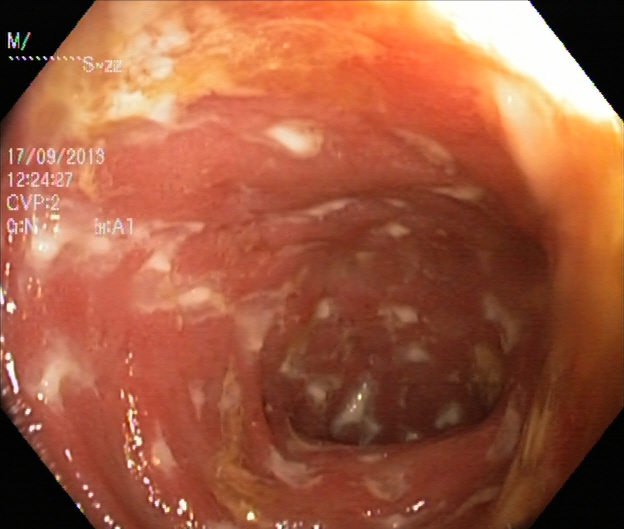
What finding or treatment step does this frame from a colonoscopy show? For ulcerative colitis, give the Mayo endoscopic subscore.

ulcerative colitis, Mayo endoscopic subscore 2